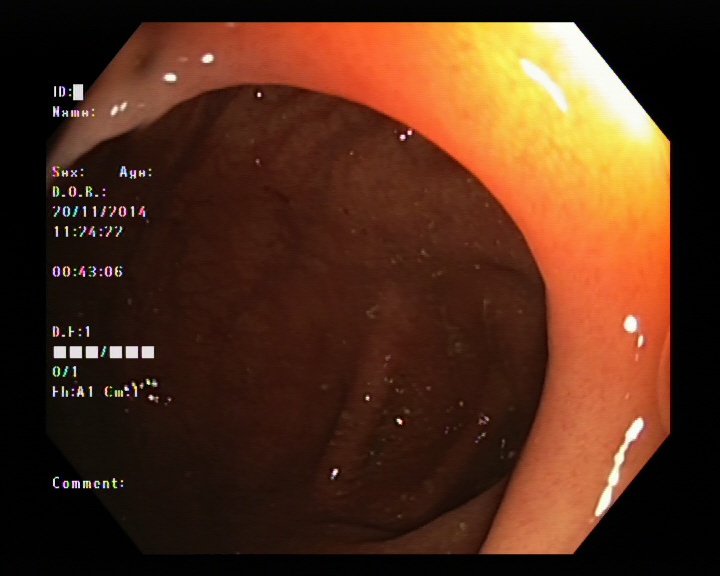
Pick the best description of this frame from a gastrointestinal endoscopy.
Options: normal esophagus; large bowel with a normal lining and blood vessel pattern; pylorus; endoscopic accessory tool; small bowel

large bowel with a normal lining and blood vessel pattern